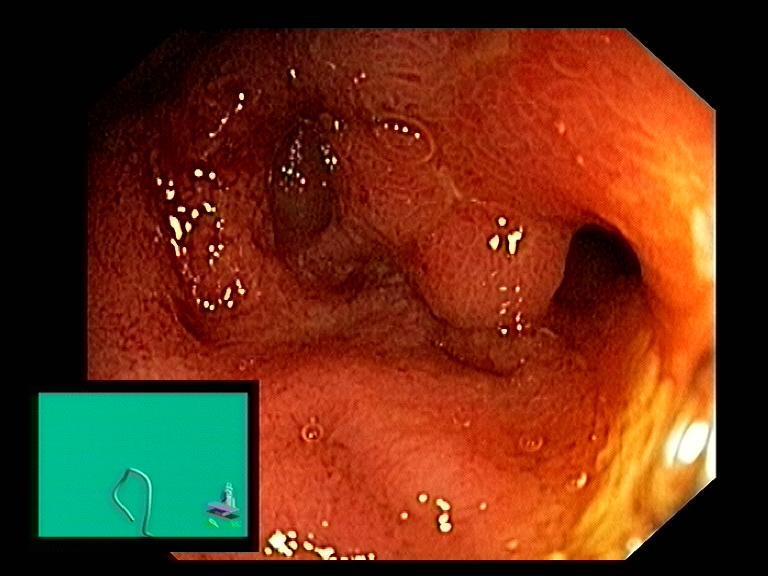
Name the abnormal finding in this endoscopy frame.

colon polyp